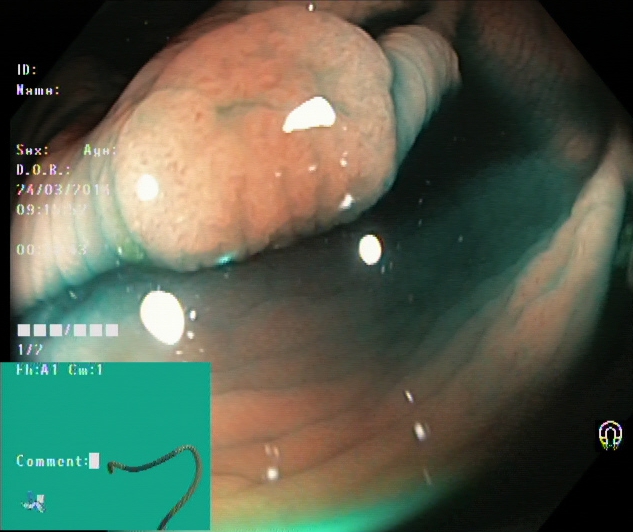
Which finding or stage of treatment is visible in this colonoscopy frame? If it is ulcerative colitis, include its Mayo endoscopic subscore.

dyed and lifted polyp (pre-resection)